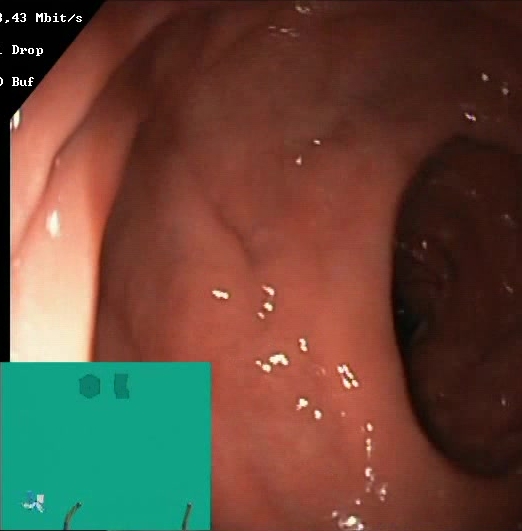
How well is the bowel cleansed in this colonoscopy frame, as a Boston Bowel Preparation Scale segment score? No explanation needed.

Boston Bowel Preparation Scale score 2–3 (adequate preparation)